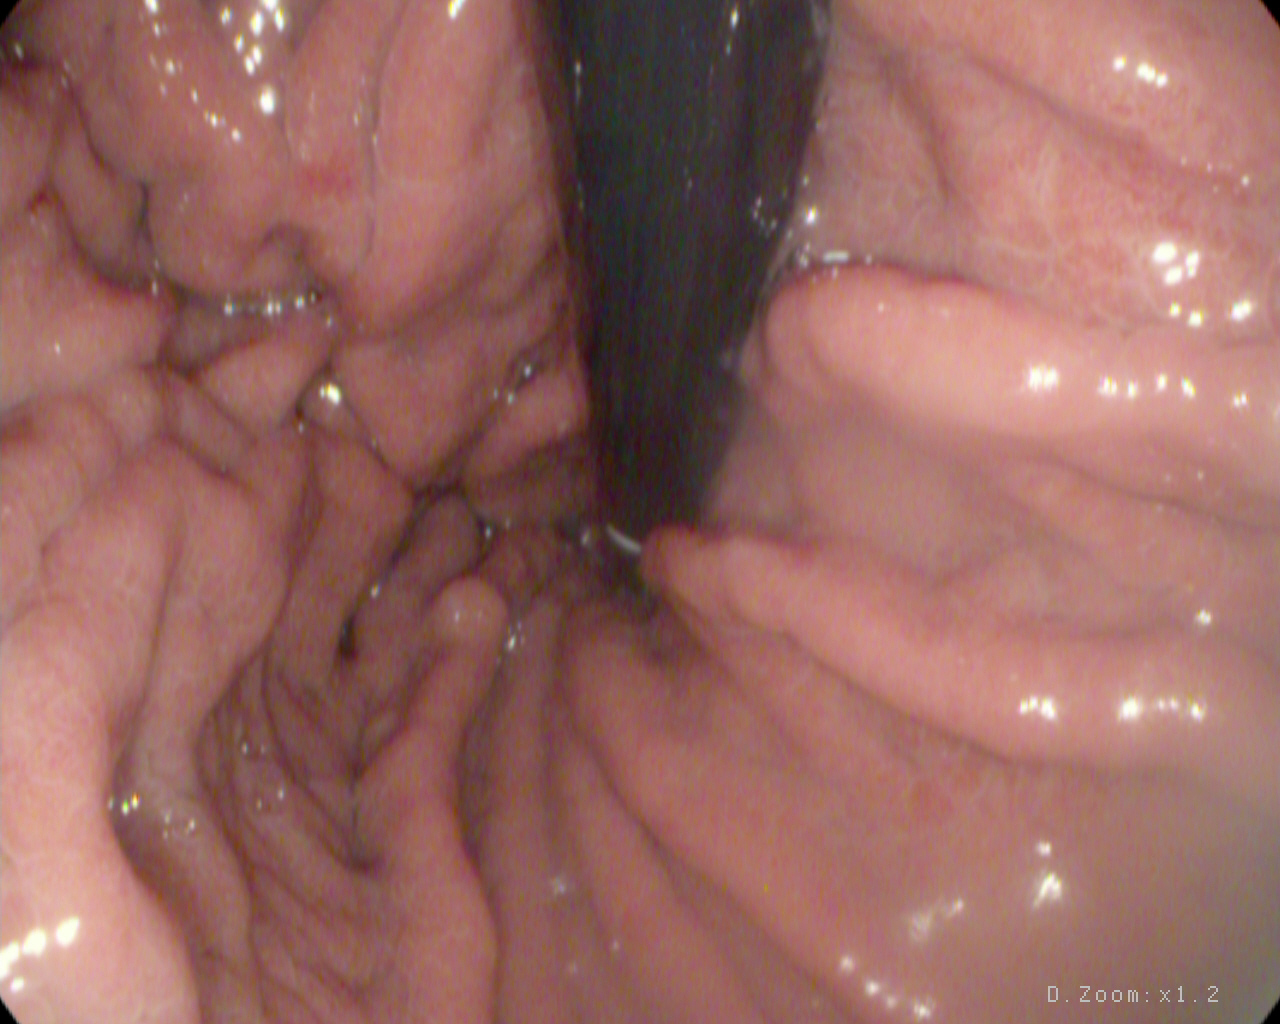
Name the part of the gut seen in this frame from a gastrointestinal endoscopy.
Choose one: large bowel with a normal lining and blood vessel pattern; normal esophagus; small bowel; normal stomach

normal stomach